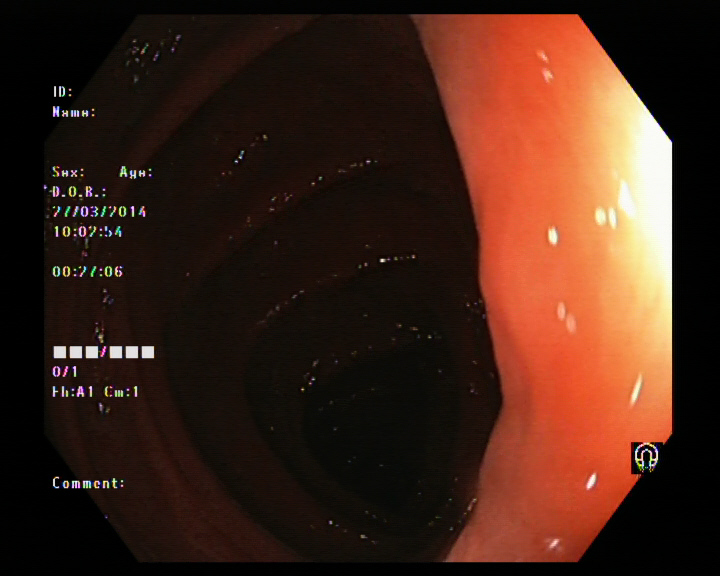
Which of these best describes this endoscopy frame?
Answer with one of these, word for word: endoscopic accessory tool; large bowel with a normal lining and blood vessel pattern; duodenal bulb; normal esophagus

endoscopic accessory tool